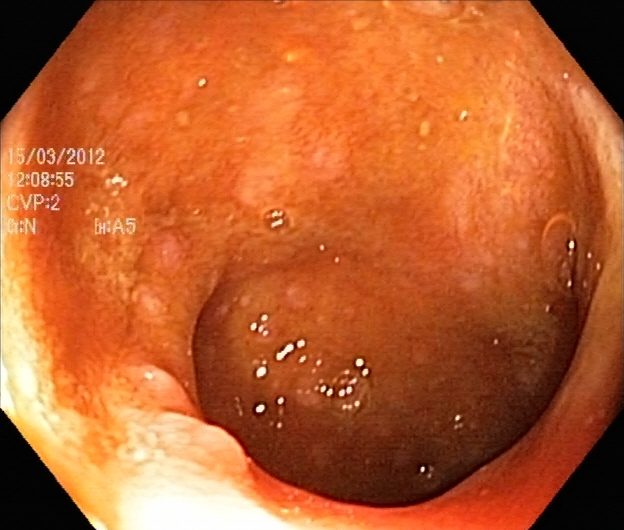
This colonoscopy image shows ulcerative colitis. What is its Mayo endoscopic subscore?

ulcerative colitis, Mayo endoscopic subscore 2